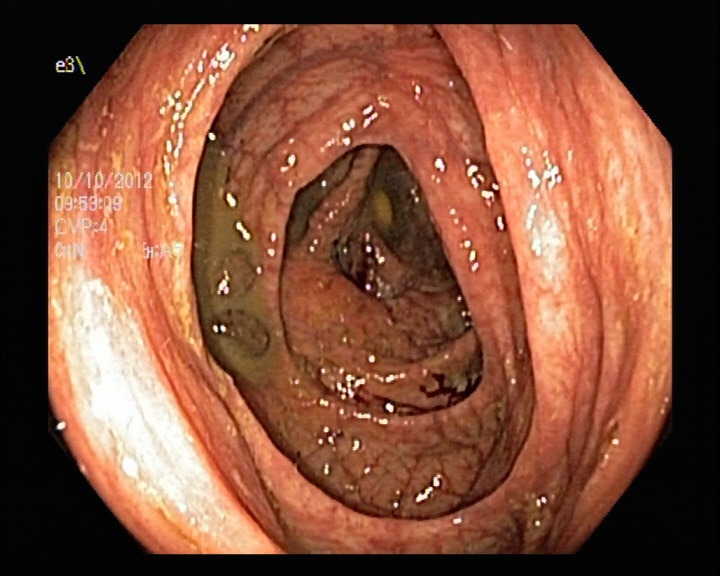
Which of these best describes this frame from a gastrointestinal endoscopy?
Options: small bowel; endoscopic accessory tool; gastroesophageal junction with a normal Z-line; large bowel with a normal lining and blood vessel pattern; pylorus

large bowel with a normal lining and blood vessel pattern